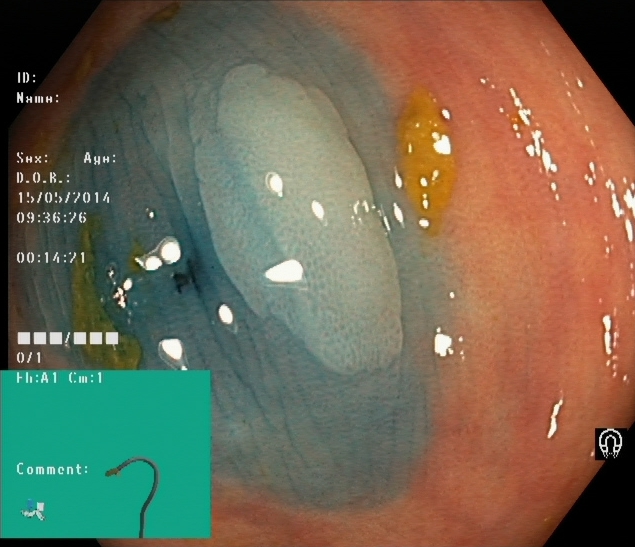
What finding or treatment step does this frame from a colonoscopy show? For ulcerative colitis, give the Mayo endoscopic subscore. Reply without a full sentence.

dyed and lifted polyp (pre-resection)